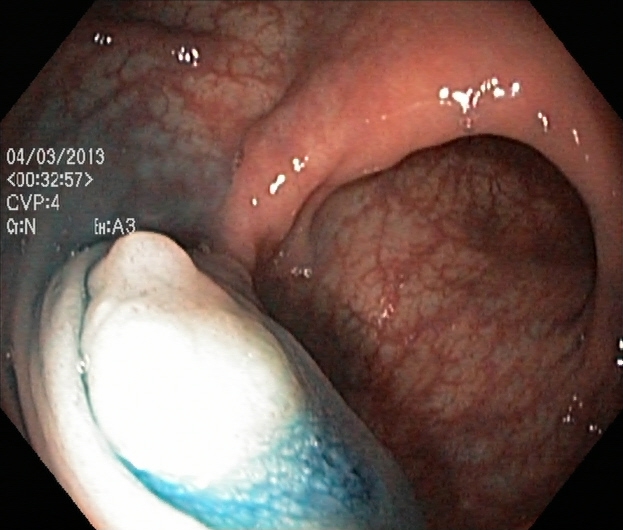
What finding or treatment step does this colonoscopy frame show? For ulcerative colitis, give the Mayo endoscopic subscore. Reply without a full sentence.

dyed and lifted polyp (pre-resection)